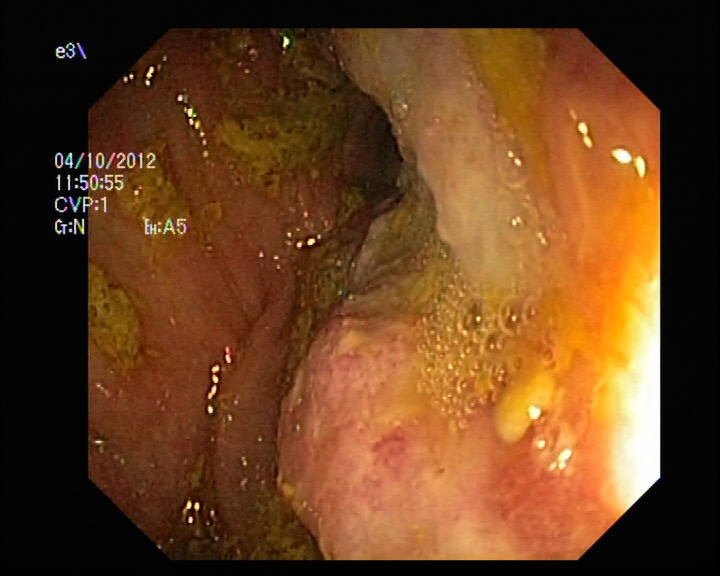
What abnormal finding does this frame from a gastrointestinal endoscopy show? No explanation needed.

colorectal cancer